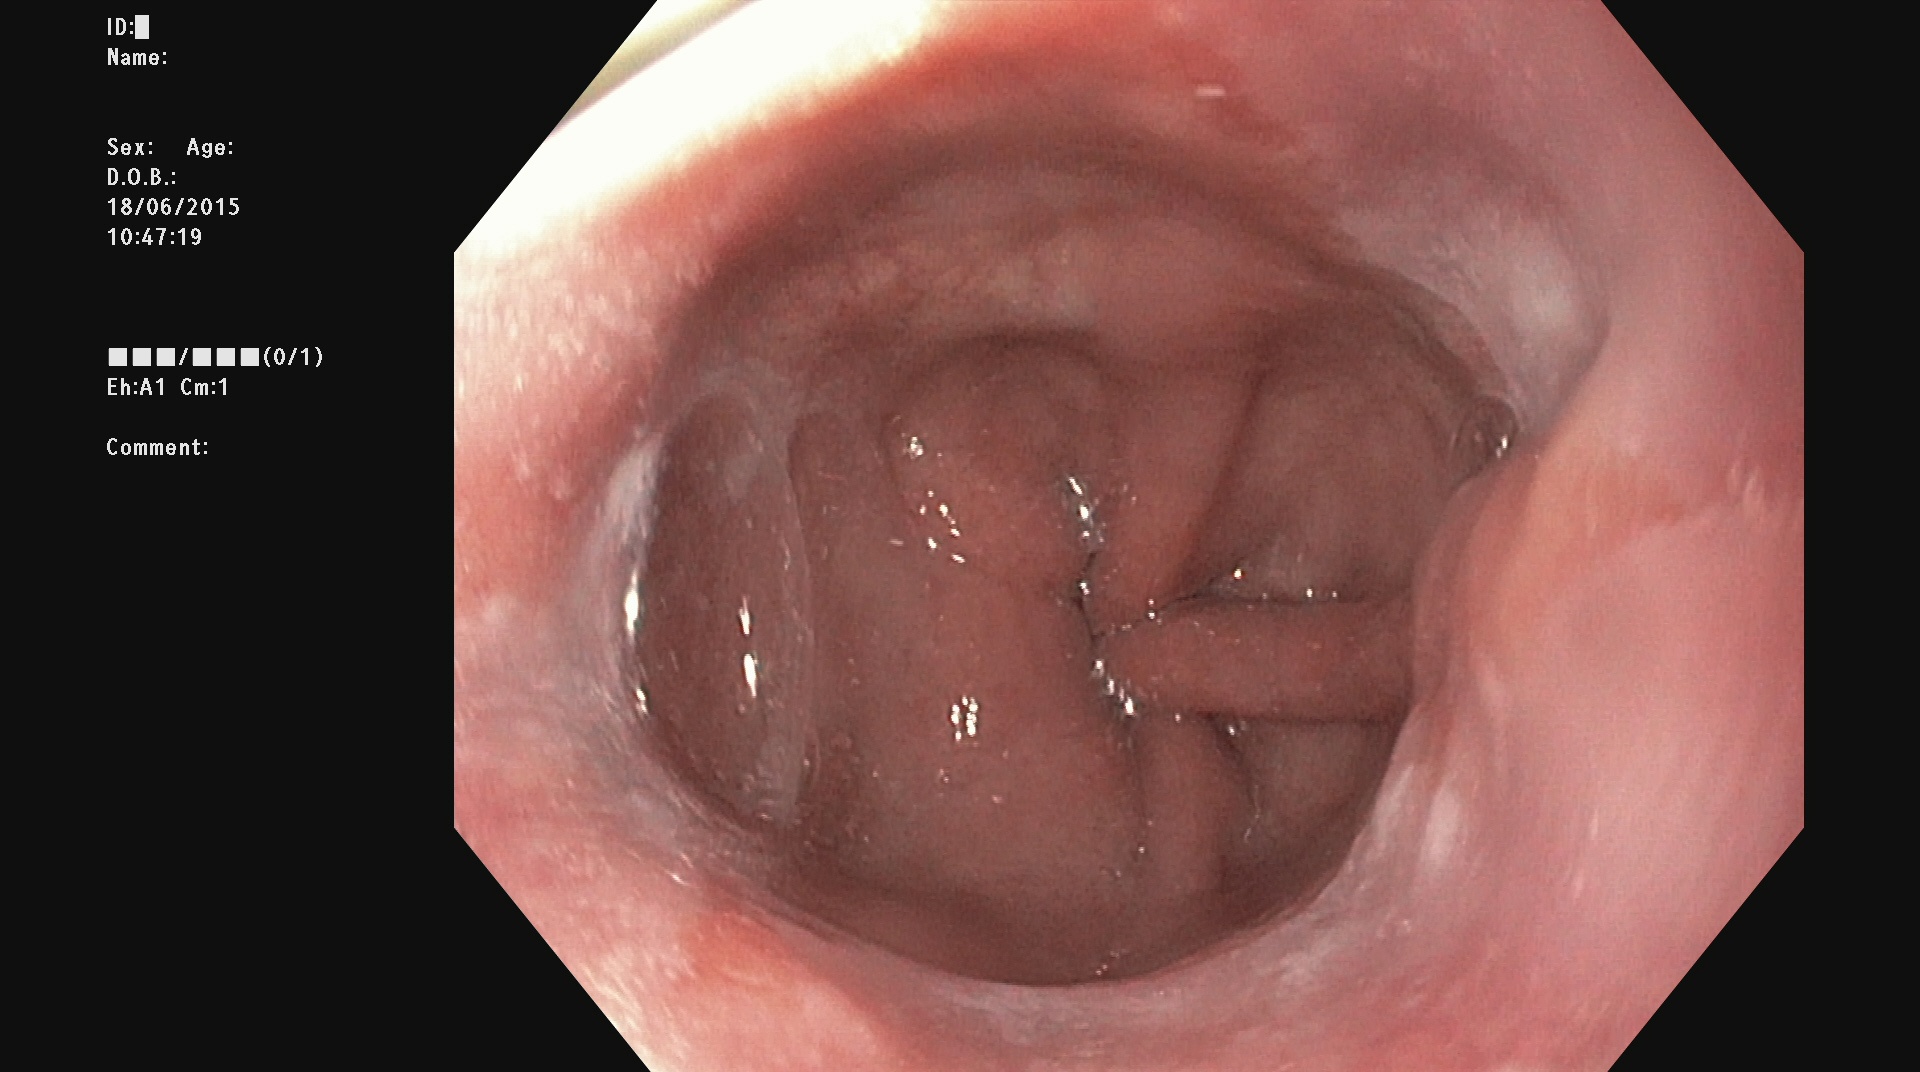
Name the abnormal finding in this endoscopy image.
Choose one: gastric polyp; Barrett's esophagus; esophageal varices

Barrett's esophagus